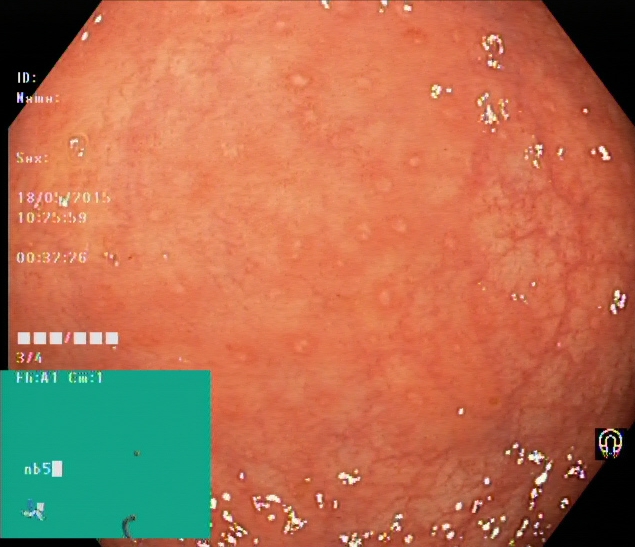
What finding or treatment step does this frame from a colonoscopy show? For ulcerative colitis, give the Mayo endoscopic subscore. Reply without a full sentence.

ulcerative colitis, Mayo endoscopic subscore 1